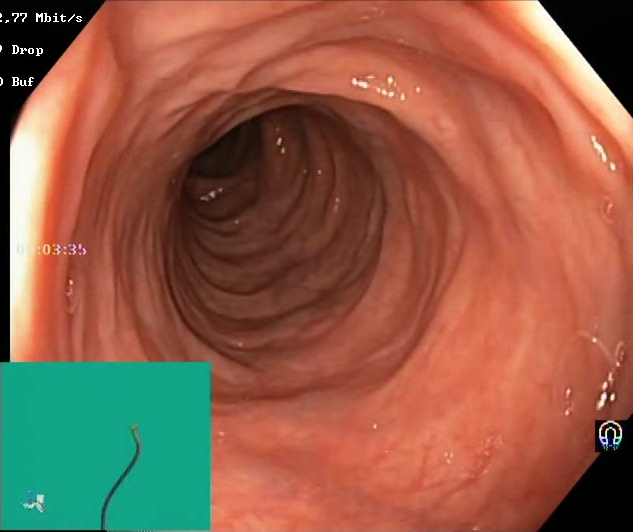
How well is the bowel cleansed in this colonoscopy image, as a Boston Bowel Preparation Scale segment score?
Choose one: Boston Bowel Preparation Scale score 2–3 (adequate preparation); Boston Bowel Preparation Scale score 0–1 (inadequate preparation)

Boston Bowel Preparation Scale score 2–3 (adequate preparation)